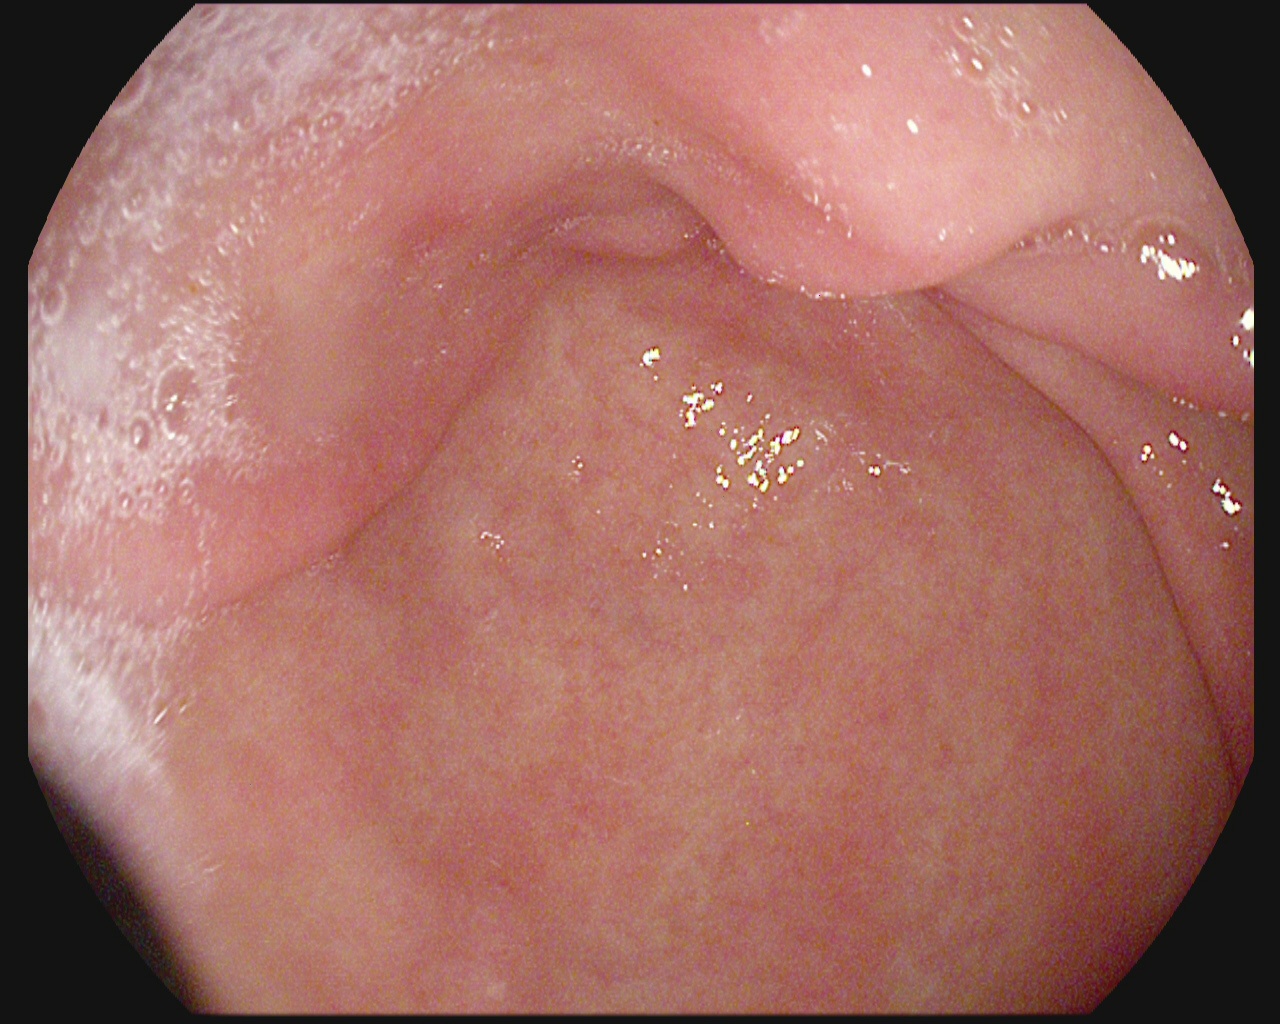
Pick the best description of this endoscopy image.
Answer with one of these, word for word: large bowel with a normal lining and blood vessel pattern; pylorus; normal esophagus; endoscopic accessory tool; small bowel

pylorus